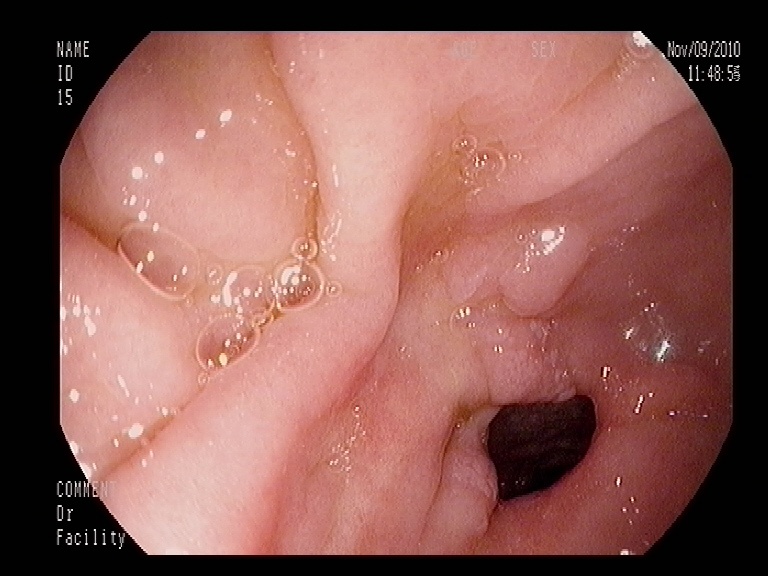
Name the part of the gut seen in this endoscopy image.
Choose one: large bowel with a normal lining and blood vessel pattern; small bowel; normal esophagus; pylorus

pylorus